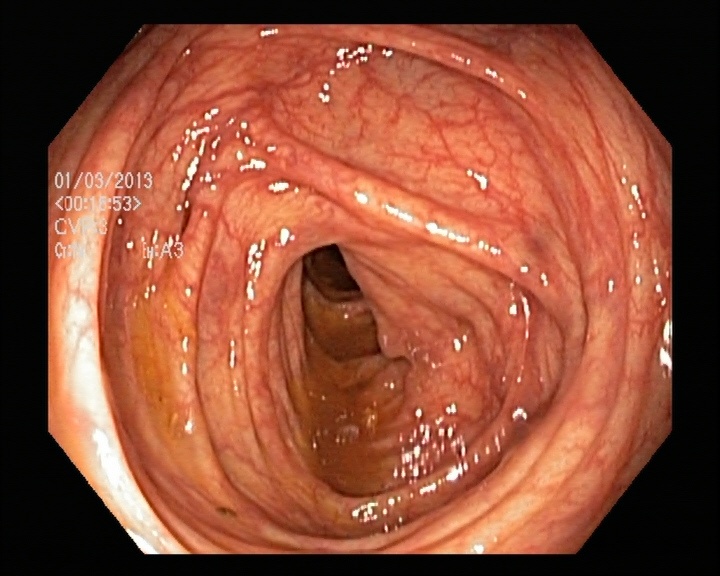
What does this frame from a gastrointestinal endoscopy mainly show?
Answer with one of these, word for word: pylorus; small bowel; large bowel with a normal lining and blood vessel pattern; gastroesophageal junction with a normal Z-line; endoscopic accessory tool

large bowel with a normal lining and blood vessel pattern